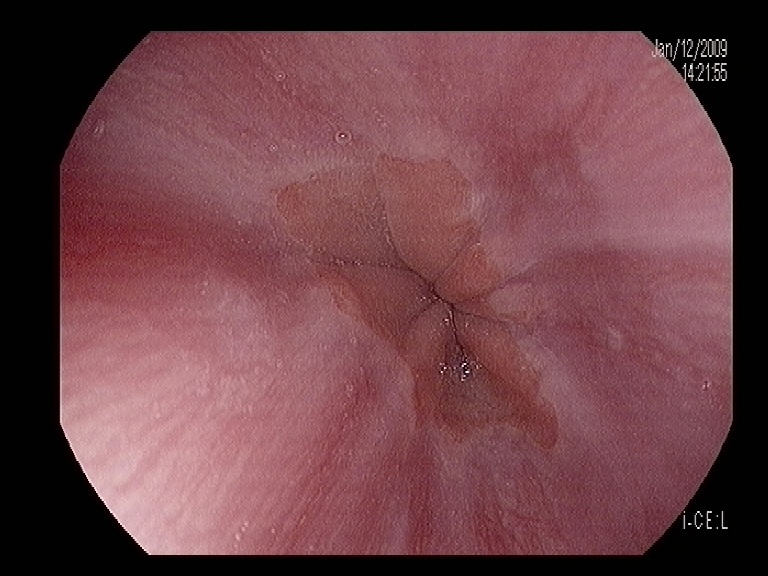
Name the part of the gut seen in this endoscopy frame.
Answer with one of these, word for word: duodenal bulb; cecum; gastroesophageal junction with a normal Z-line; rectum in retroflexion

gastroesophageal junction with a normal Z-line